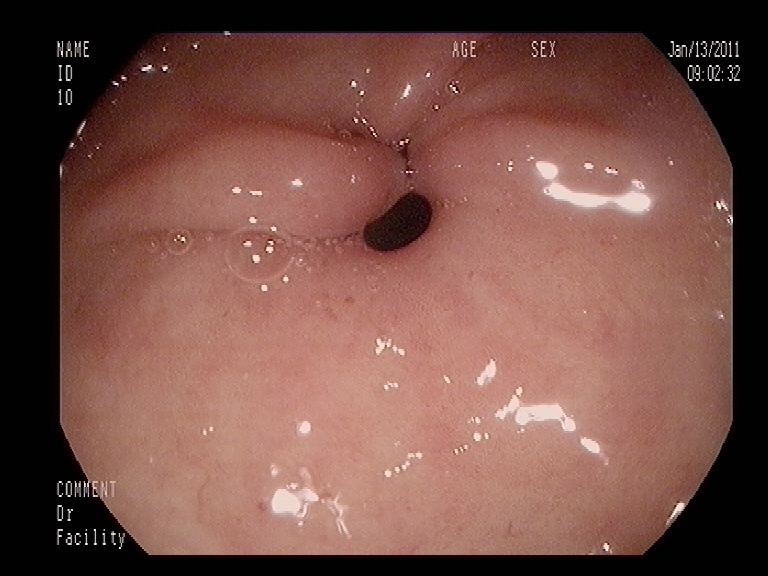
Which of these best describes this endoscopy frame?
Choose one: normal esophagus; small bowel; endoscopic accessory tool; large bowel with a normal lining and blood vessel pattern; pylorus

pylorus